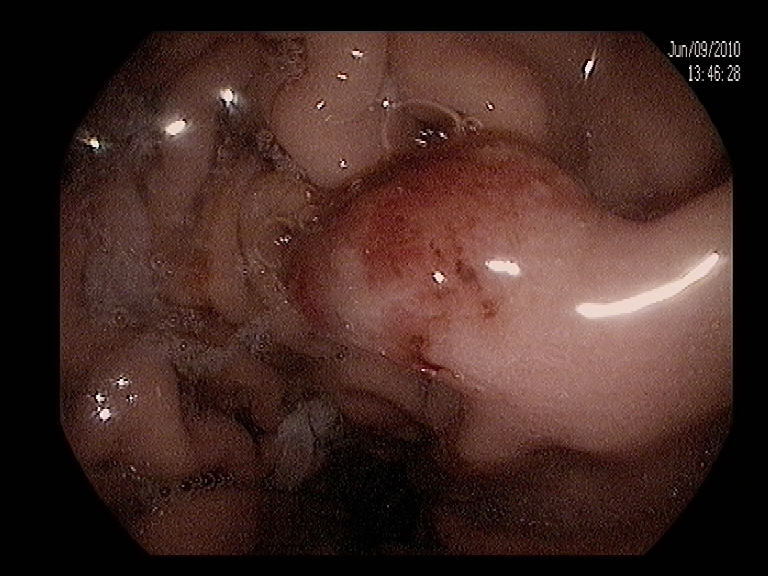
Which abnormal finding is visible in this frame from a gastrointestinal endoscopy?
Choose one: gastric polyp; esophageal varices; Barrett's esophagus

gastric polyp